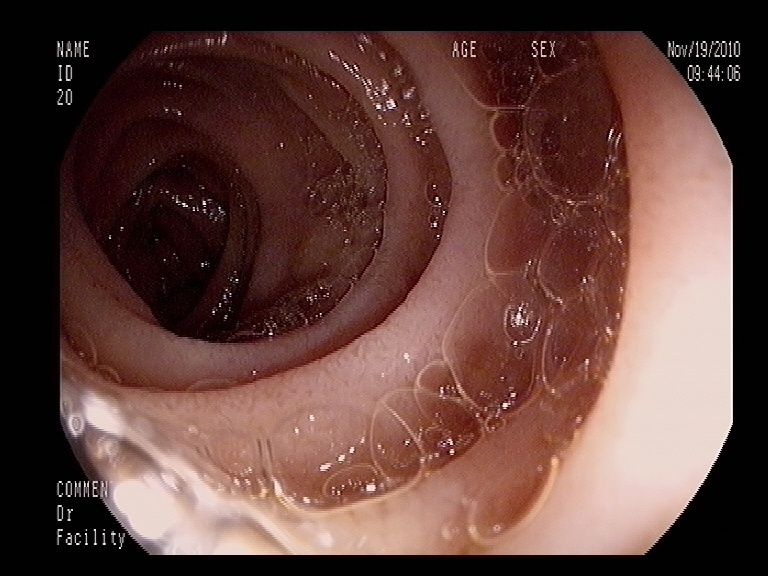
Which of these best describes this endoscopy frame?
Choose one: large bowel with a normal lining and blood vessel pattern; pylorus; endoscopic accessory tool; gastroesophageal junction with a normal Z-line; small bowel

small bowel